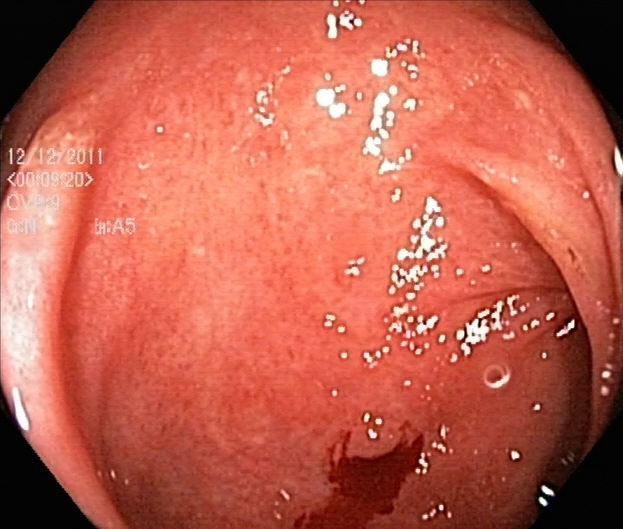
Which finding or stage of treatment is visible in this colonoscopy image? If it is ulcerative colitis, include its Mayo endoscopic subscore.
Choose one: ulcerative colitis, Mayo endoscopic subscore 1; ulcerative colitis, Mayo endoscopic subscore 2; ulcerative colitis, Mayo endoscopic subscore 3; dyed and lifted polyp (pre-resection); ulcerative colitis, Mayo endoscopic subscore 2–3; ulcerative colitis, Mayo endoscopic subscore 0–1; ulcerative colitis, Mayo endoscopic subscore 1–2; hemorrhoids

ulcerative colitis, Mayo endoscopic subscore 2